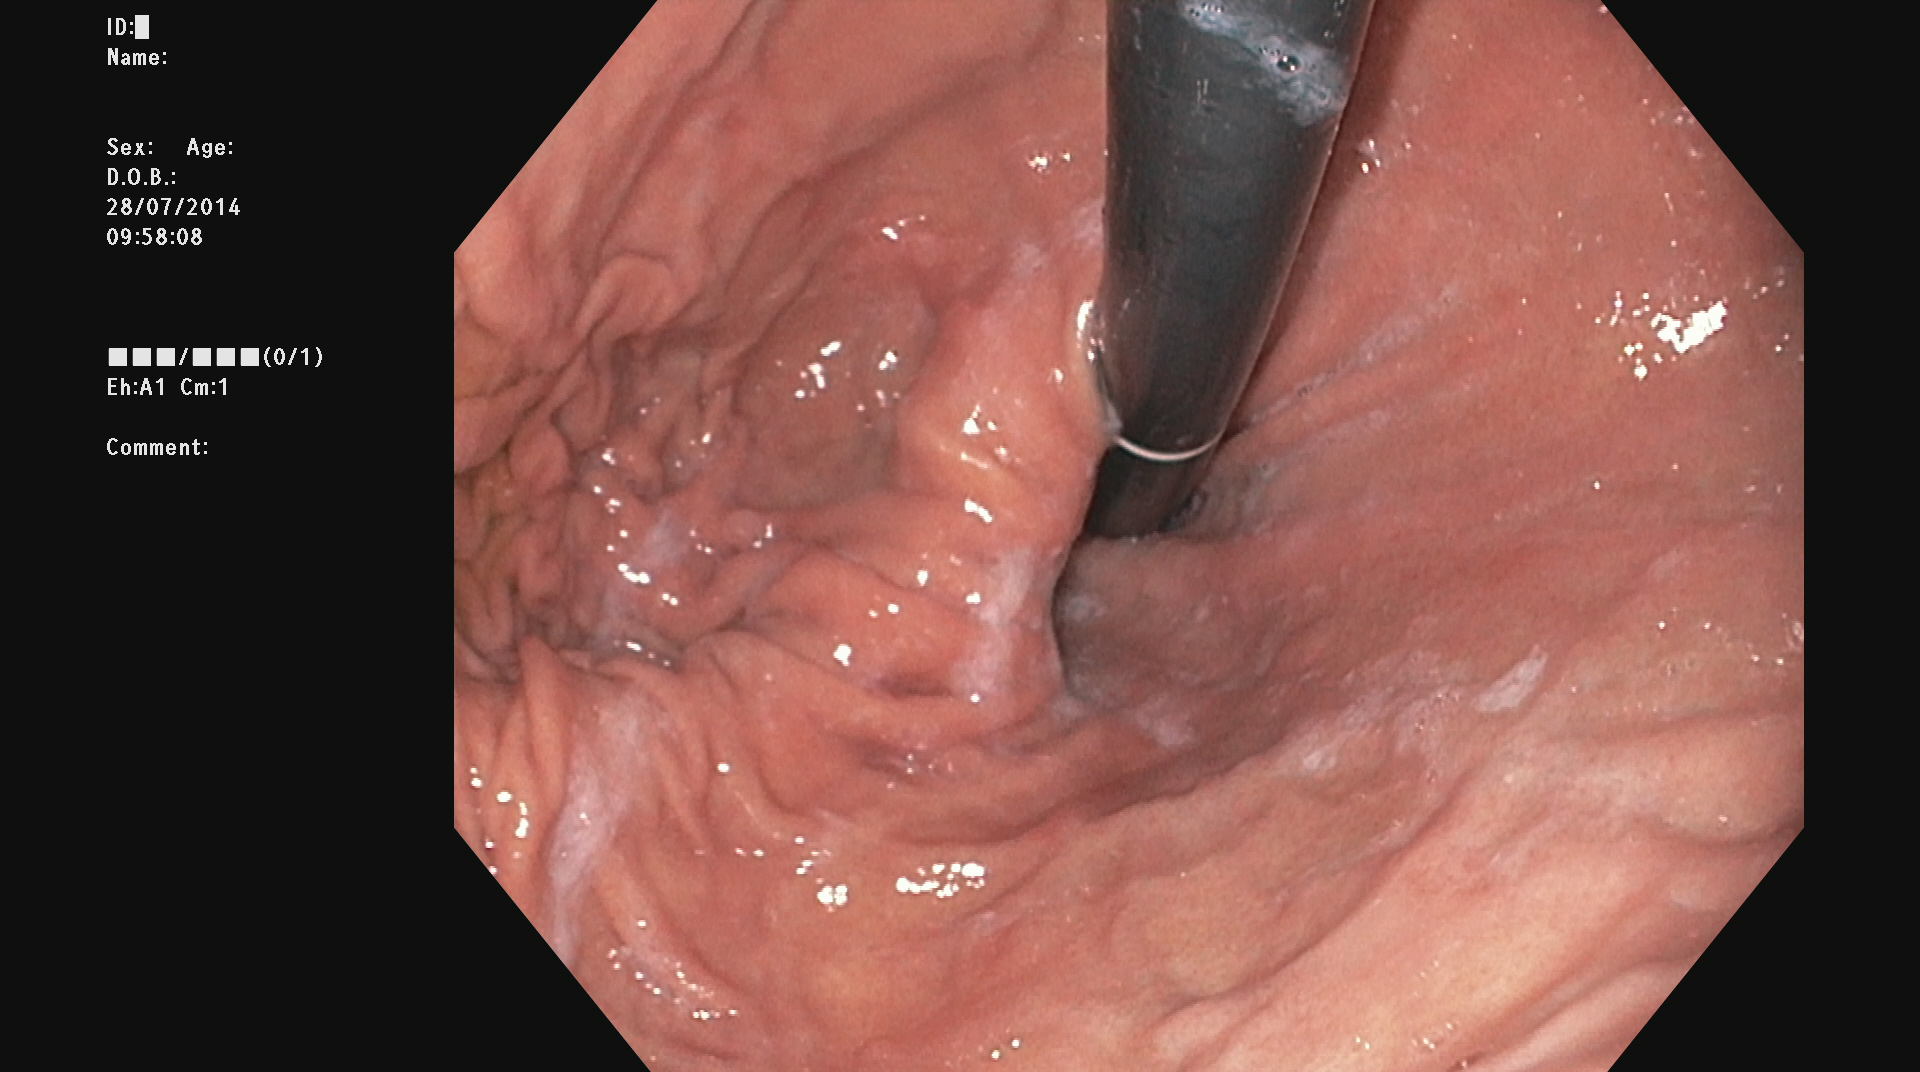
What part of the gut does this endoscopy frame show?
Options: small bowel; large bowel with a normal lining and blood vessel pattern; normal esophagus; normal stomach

normal stomach